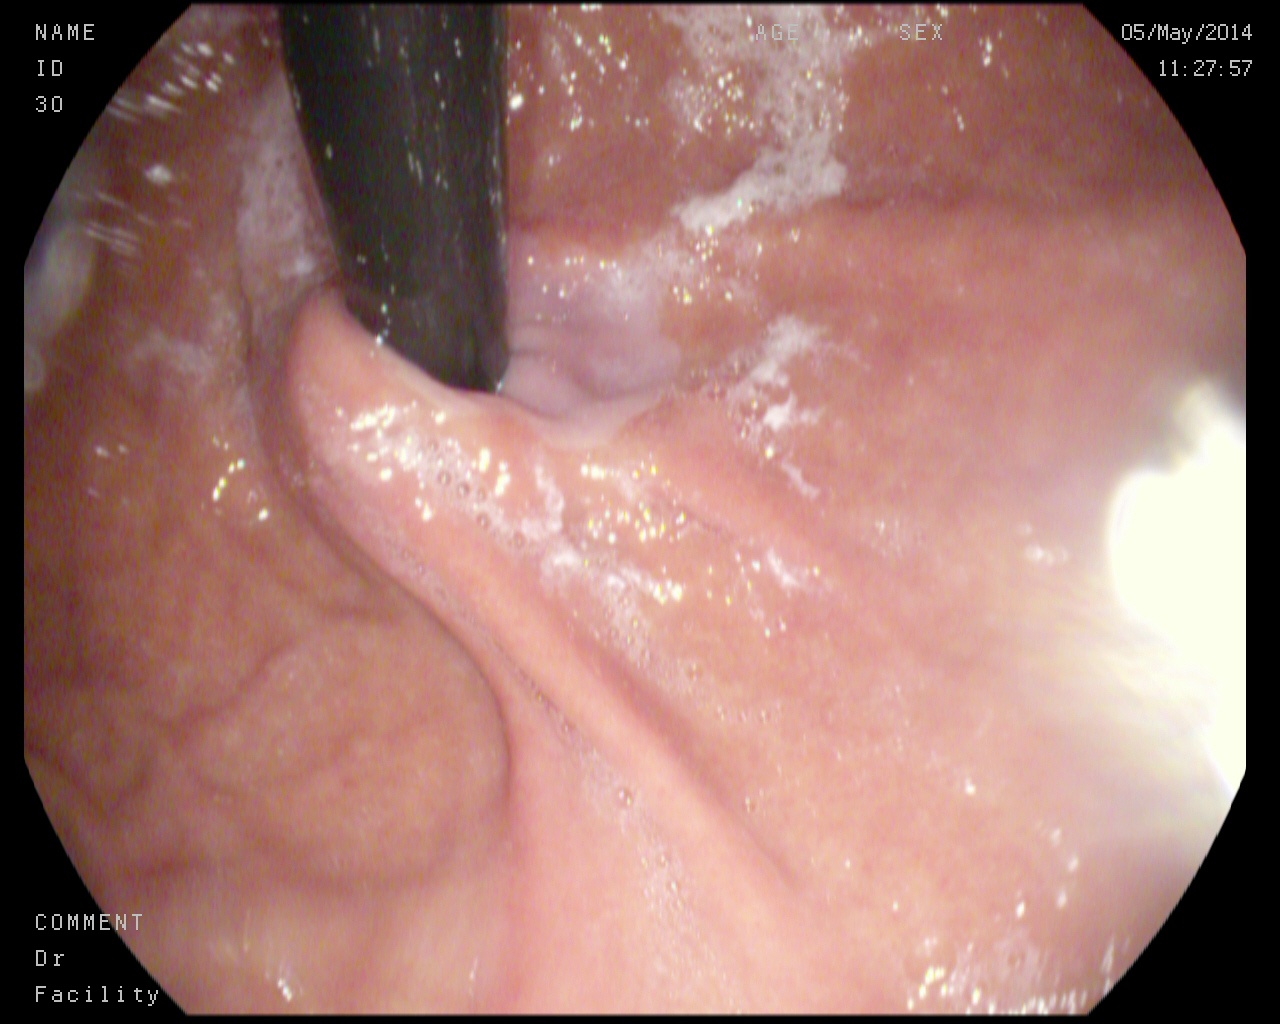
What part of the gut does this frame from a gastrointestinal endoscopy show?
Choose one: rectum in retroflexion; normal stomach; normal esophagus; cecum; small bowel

normal stomach